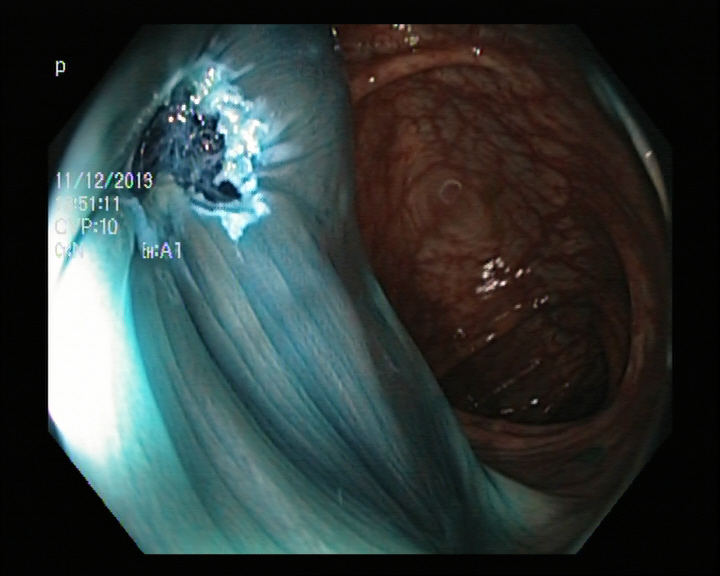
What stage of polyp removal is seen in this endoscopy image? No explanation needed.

dyed resection margin (post-polypectomy)